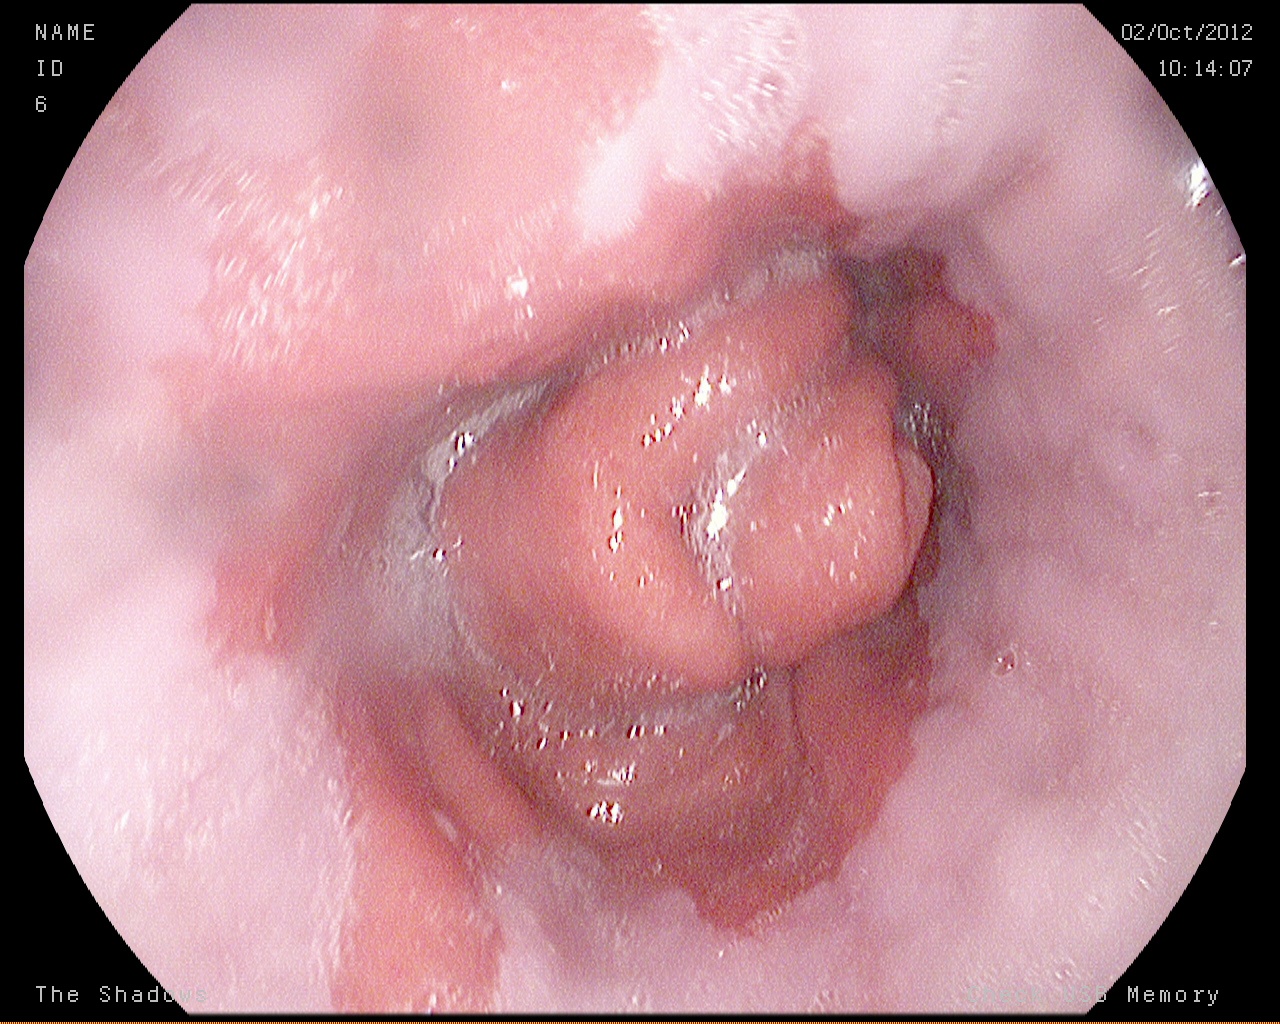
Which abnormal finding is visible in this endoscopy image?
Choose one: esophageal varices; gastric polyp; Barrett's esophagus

Barrett's esophagus